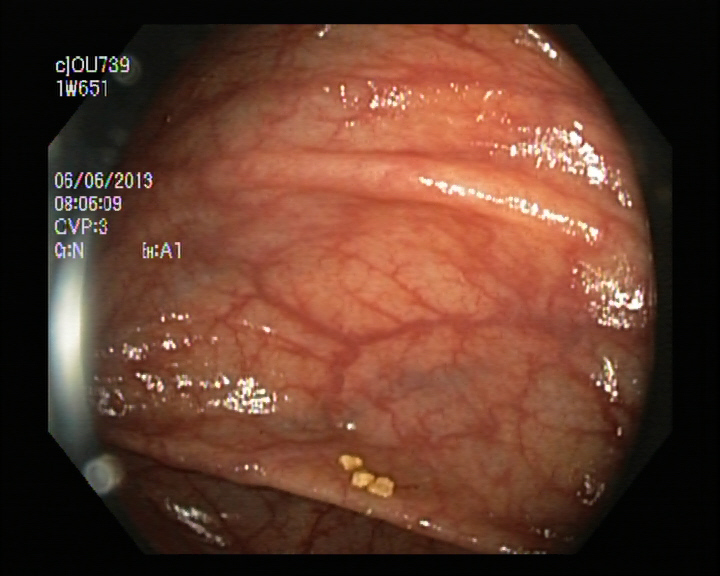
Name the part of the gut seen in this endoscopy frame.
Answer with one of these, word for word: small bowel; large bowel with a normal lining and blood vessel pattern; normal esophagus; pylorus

large bowel with a normal lining and blood vessel pattern